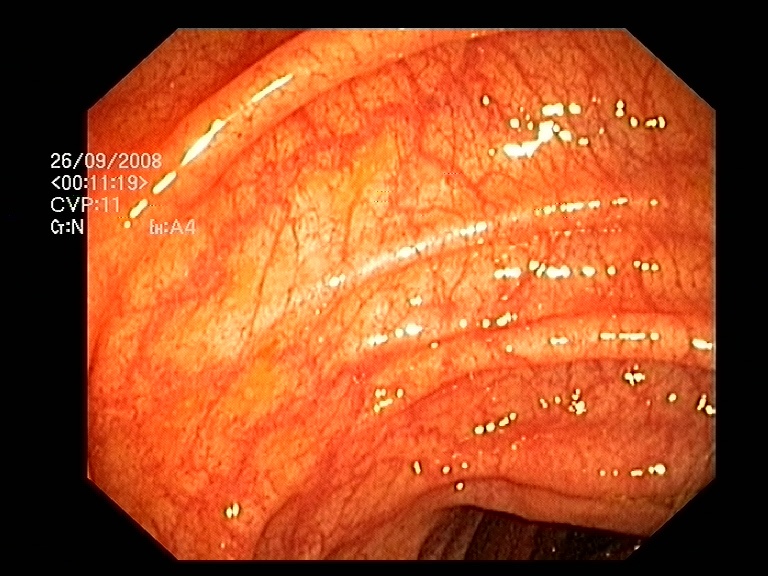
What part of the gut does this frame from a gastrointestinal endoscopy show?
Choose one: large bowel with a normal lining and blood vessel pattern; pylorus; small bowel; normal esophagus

large bowel with a normal lining and blood vessel pattern